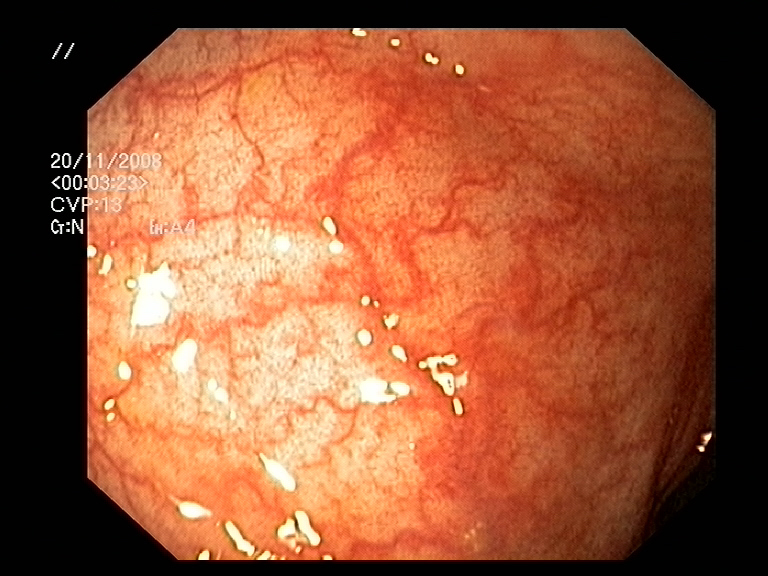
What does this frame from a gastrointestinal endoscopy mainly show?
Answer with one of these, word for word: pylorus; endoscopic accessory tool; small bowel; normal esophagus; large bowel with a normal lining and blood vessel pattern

large bowel with a normal lining and blood vessel pattern